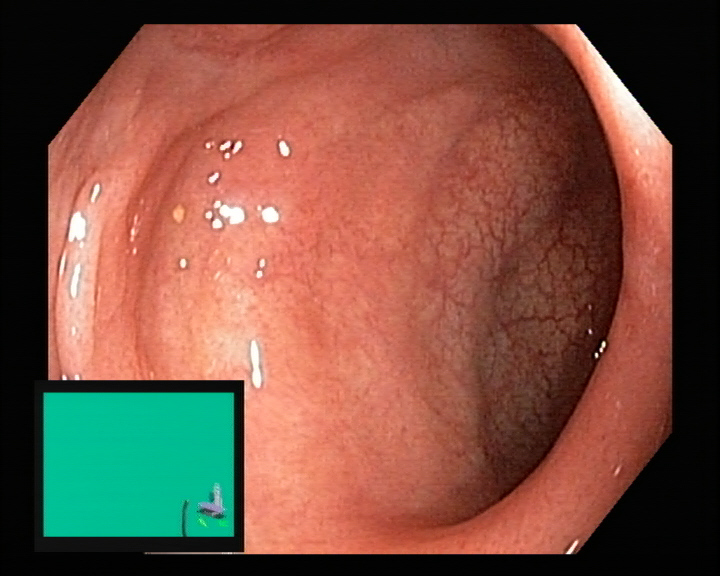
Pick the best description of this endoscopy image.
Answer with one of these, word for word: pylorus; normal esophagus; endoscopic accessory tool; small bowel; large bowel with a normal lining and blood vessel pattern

large bowel with a normal lining and blood vessel pattern